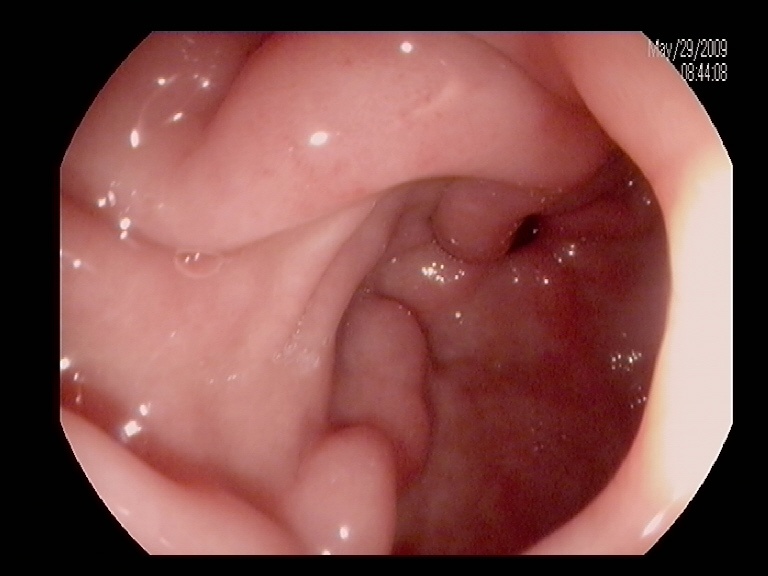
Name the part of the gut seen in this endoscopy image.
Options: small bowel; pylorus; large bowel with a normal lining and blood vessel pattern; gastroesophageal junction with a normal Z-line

pylorus